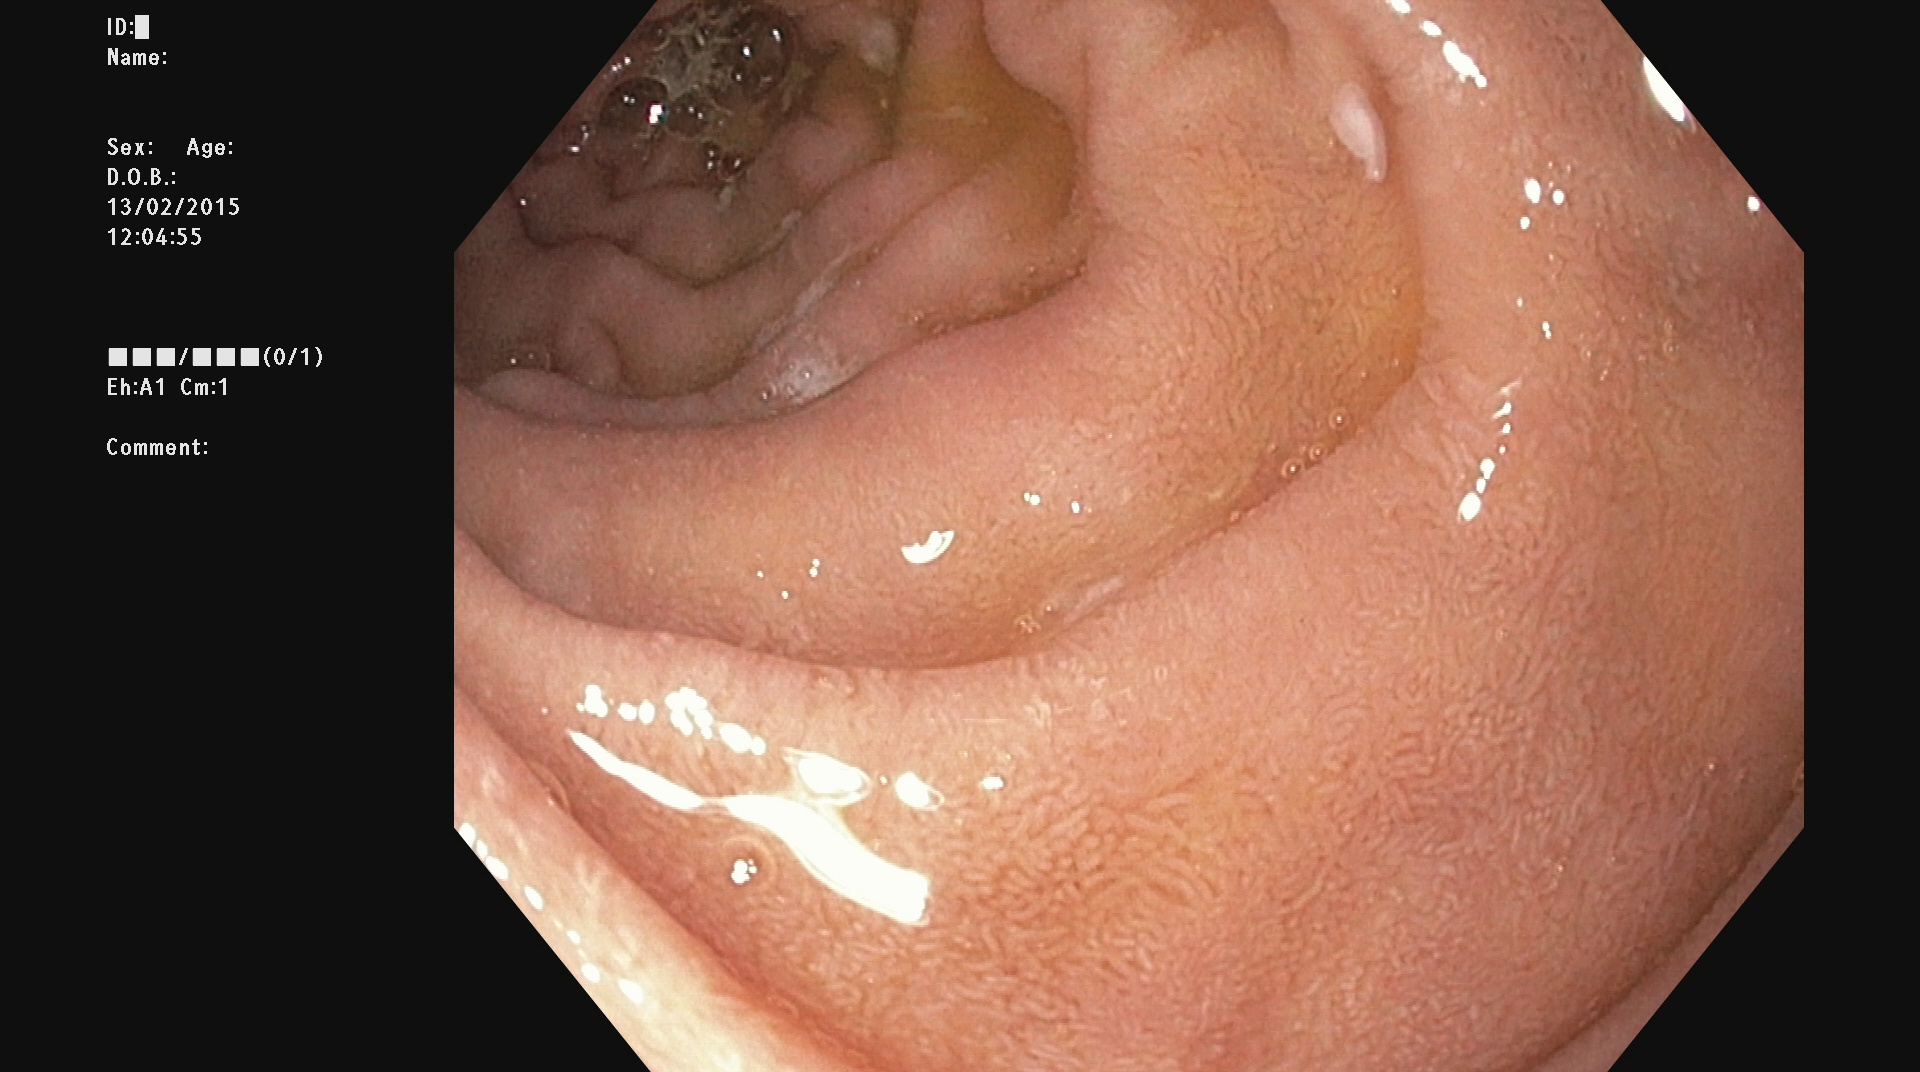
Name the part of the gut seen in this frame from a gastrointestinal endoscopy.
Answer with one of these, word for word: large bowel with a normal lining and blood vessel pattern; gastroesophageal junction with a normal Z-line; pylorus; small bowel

small bowel